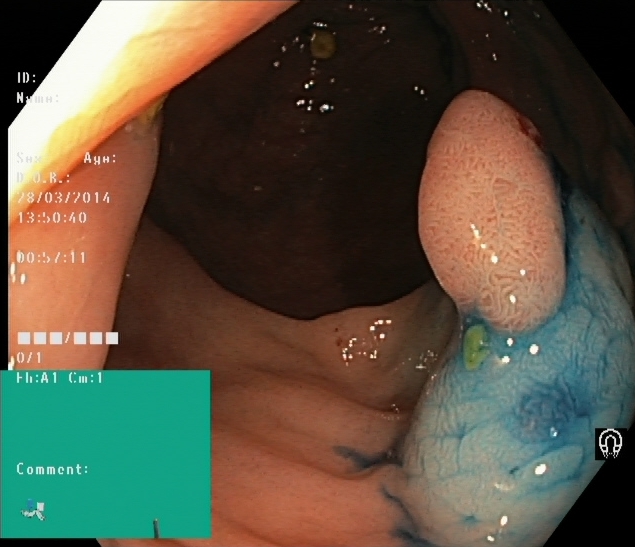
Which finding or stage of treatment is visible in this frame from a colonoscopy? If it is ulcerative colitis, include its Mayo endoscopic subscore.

dyed and lifted polyp (pre-resection)